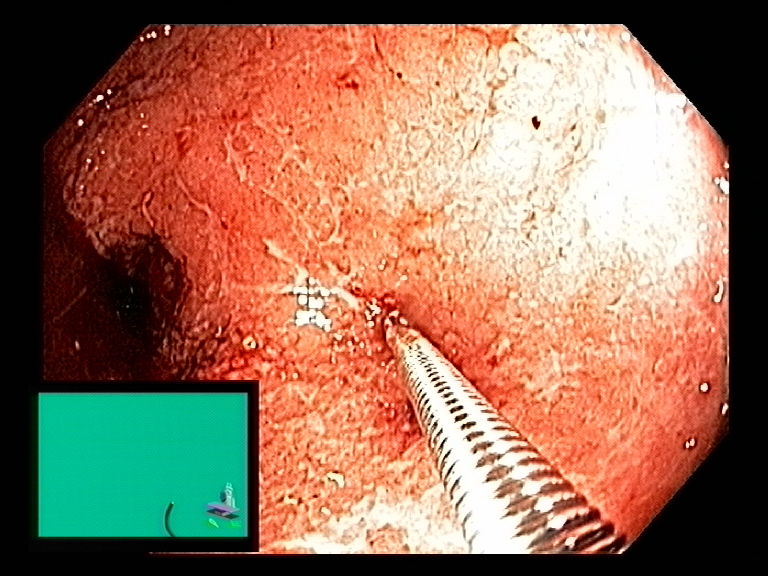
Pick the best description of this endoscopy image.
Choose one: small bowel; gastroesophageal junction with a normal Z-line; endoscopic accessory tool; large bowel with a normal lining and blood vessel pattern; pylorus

endoscopic accessory tool